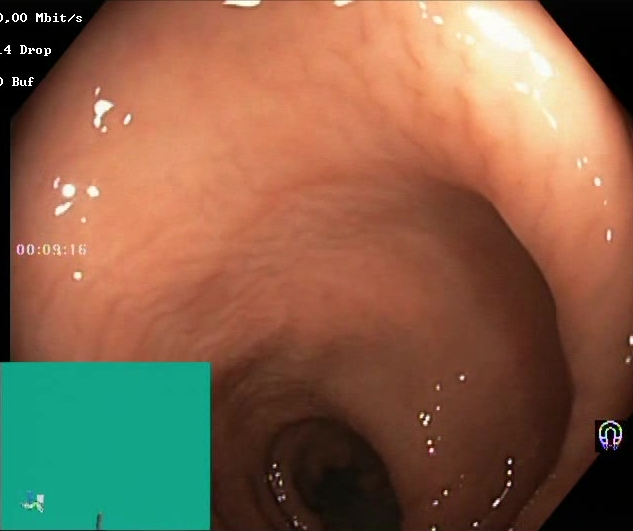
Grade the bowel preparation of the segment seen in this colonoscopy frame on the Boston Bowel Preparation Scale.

Boston Bowel Preparation Scale score 2–3 (adequate preparation)